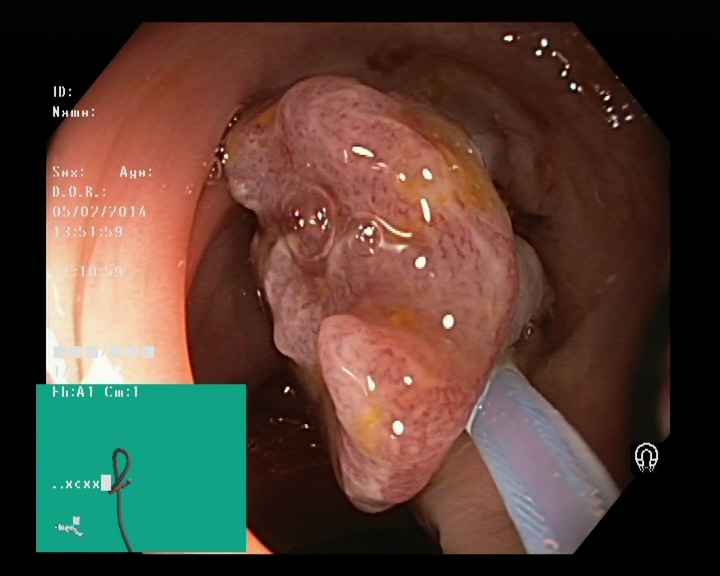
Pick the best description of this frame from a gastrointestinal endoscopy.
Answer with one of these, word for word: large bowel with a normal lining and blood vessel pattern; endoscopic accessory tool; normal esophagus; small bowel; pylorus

endoscopic accessory tool